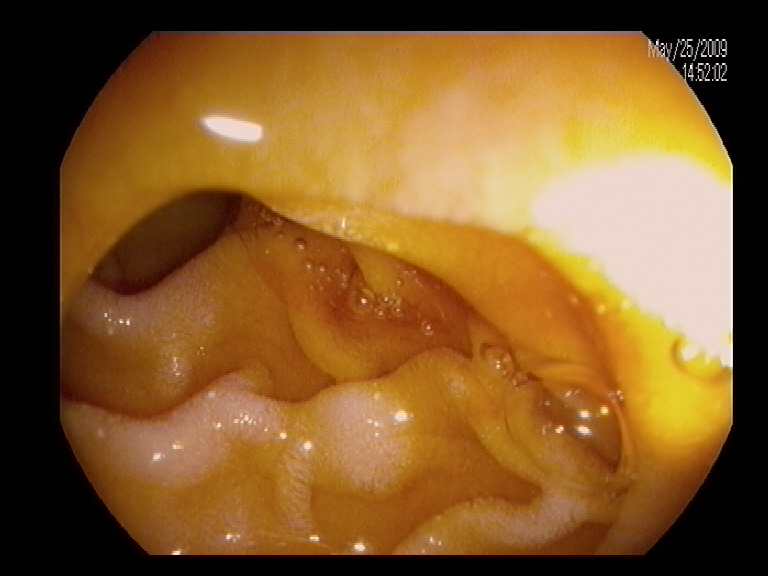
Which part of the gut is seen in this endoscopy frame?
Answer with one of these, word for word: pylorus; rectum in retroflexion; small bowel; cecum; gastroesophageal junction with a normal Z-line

small bowel